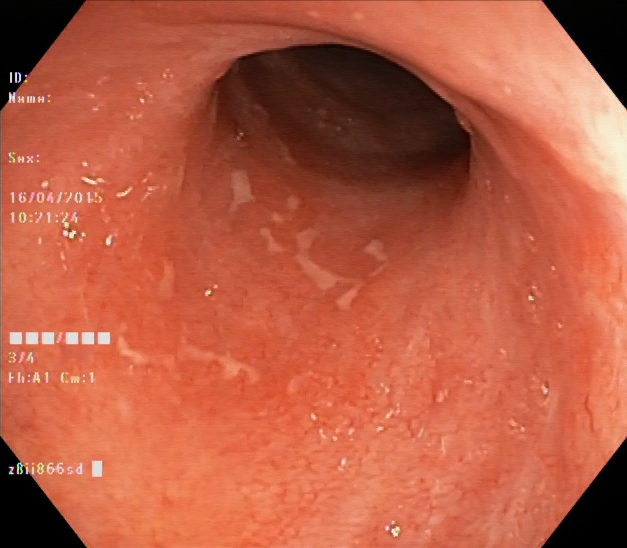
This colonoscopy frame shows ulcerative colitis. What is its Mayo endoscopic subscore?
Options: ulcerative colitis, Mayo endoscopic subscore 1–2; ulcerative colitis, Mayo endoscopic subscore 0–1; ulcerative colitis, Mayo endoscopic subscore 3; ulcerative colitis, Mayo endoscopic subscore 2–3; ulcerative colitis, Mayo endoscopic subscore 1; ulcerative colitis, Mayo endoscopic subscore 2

ulcerative colitis, Mayo endoscopic subscore 1–2